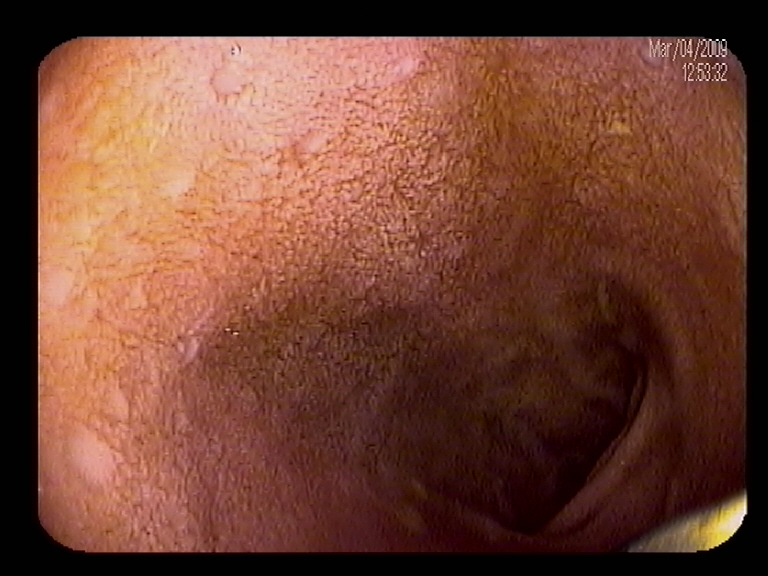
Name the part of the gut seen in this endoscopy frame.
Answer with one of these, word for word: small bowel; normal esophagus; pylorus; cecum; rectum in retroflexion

small bowel